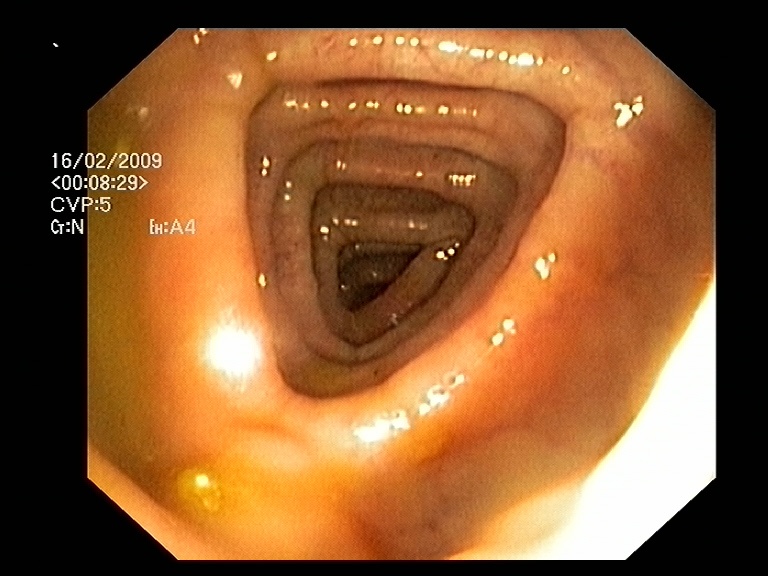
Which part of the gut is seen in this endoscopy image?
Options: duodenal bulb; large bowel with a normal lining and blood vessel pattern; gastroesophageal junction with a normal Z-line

large bowel with a normal lining and blood vessel pattern